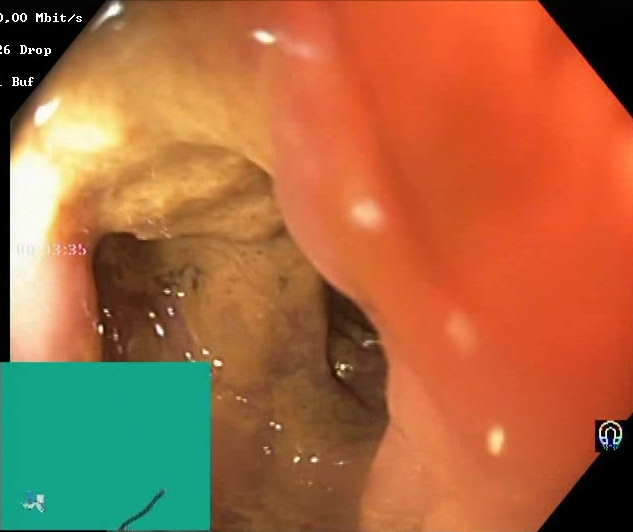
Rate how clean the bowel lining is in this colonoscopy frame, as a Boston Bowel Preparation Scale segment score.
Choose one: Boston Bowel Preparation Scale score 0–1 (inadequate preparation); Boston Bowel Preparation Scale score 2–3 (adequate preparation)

Boston Bowel Preparation Scale score 0–1 (inadequate preparation)